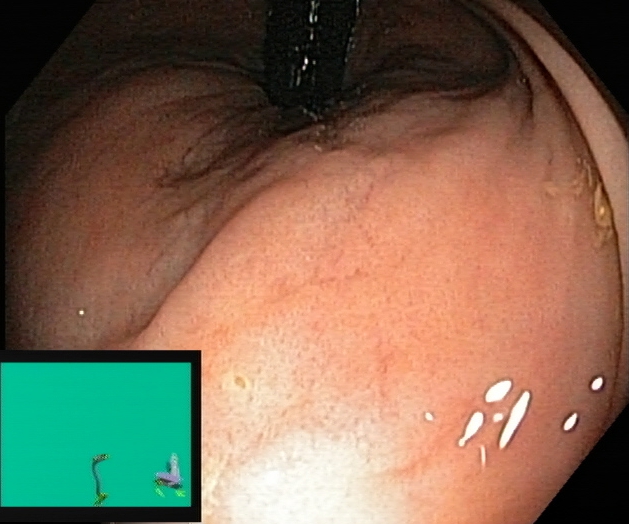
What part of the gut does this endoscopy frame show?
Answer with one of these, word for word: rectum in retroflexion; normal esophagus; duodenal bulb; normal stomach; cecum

rectum in retroflexion